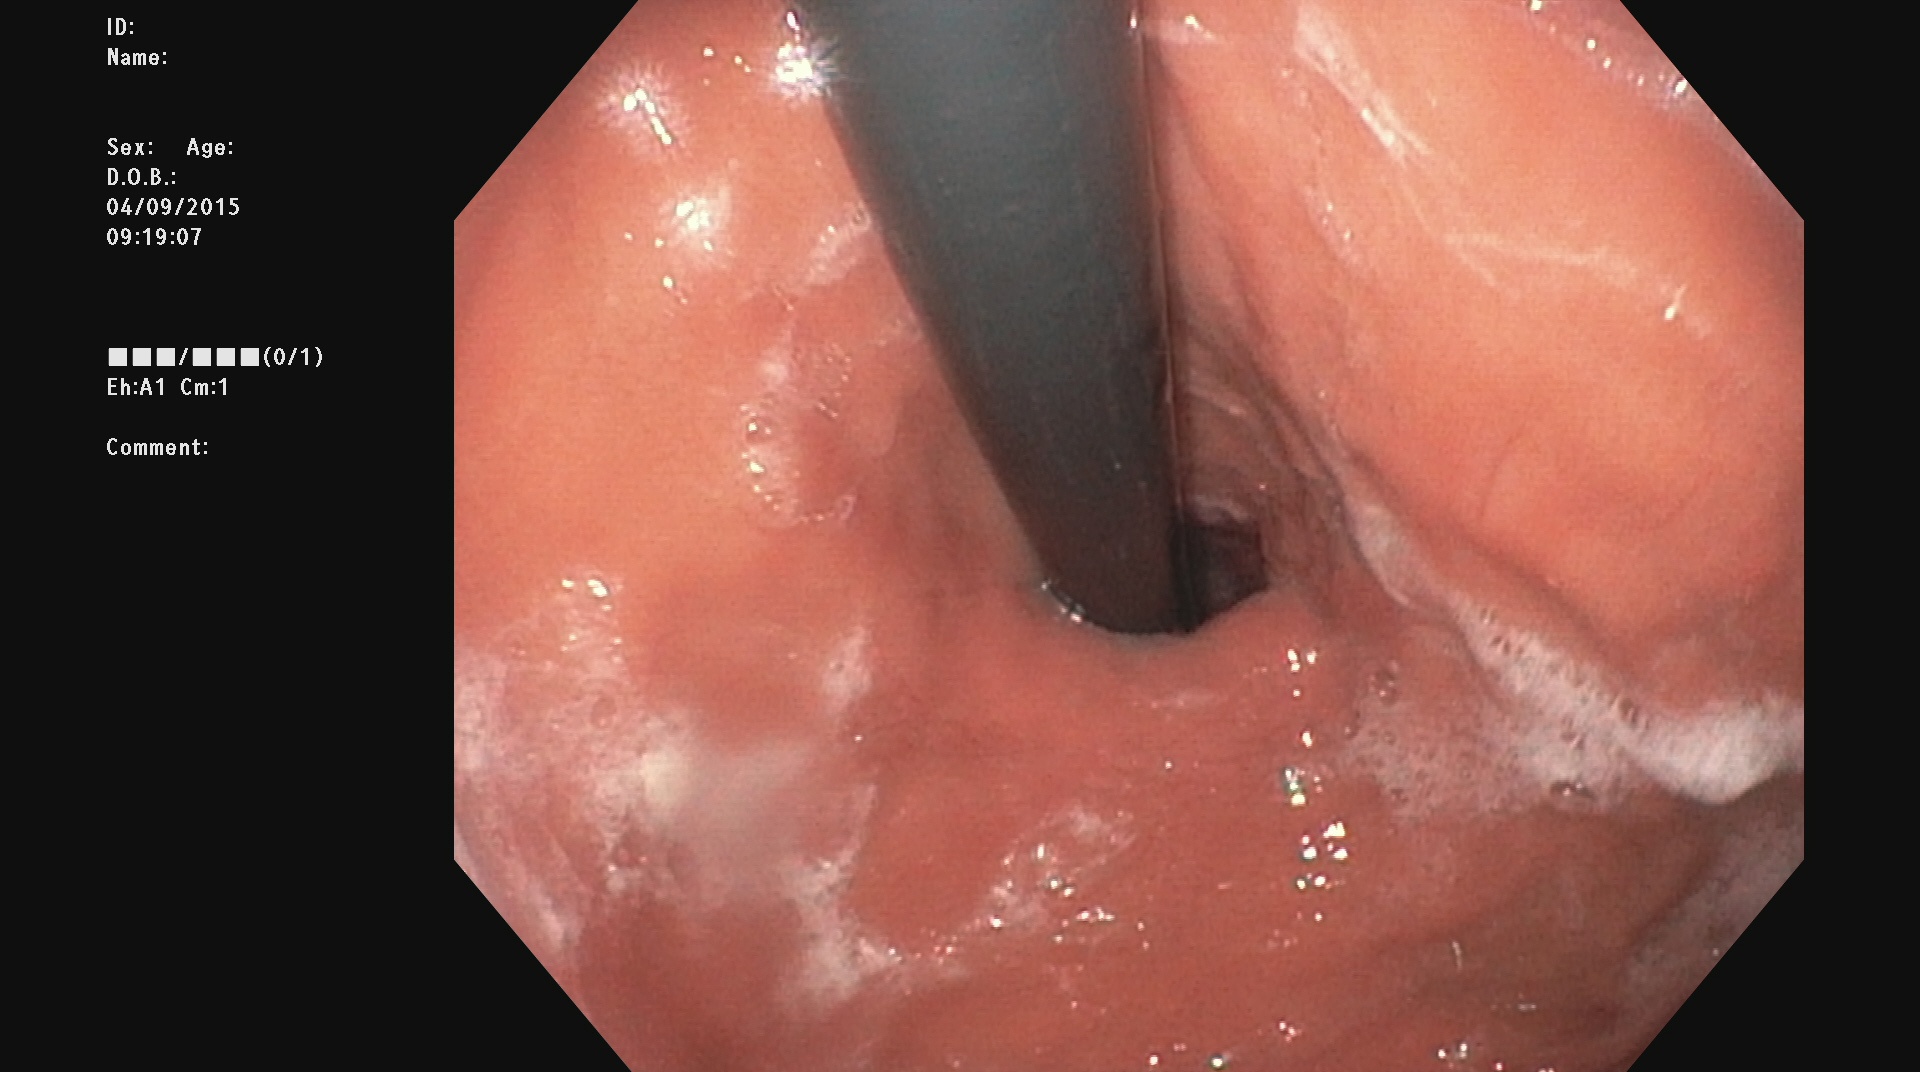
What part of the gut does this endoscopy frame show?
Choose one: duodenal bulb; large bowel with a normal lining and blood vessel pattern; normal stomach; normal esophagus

normal stomach